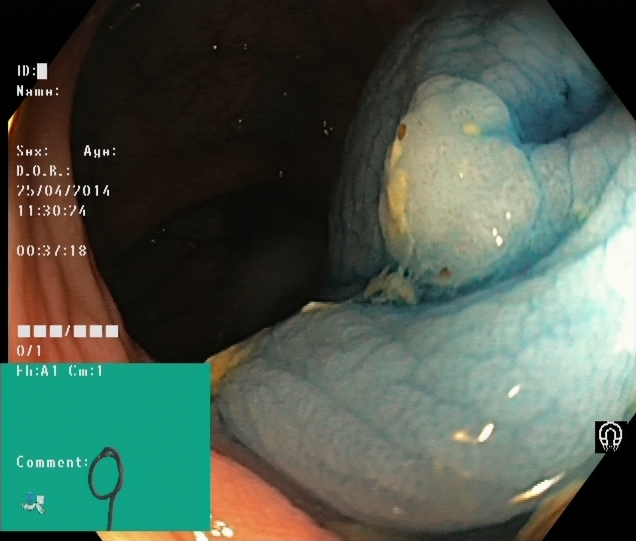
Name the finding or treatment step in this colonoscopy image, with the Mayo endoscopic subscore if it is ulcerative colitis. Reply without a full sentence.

dyed and lifted polyp (pre-resection)